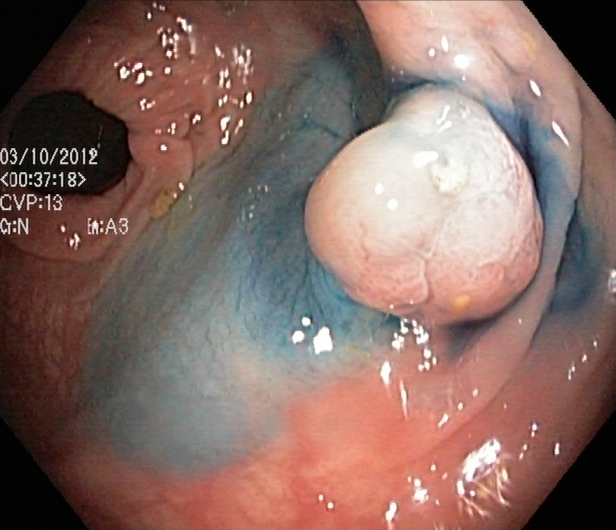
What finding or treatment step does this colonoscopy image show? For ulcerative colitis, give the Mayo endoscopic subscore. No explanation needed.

dyed and lifted polyp (pre-resection)